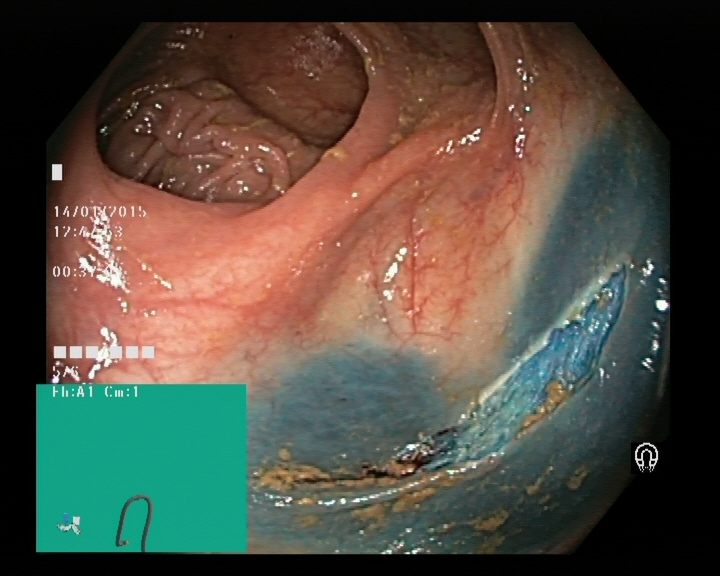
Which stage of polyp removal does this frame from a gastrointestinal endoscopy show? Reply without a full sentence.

dyed resection margin (post-polypectomy)